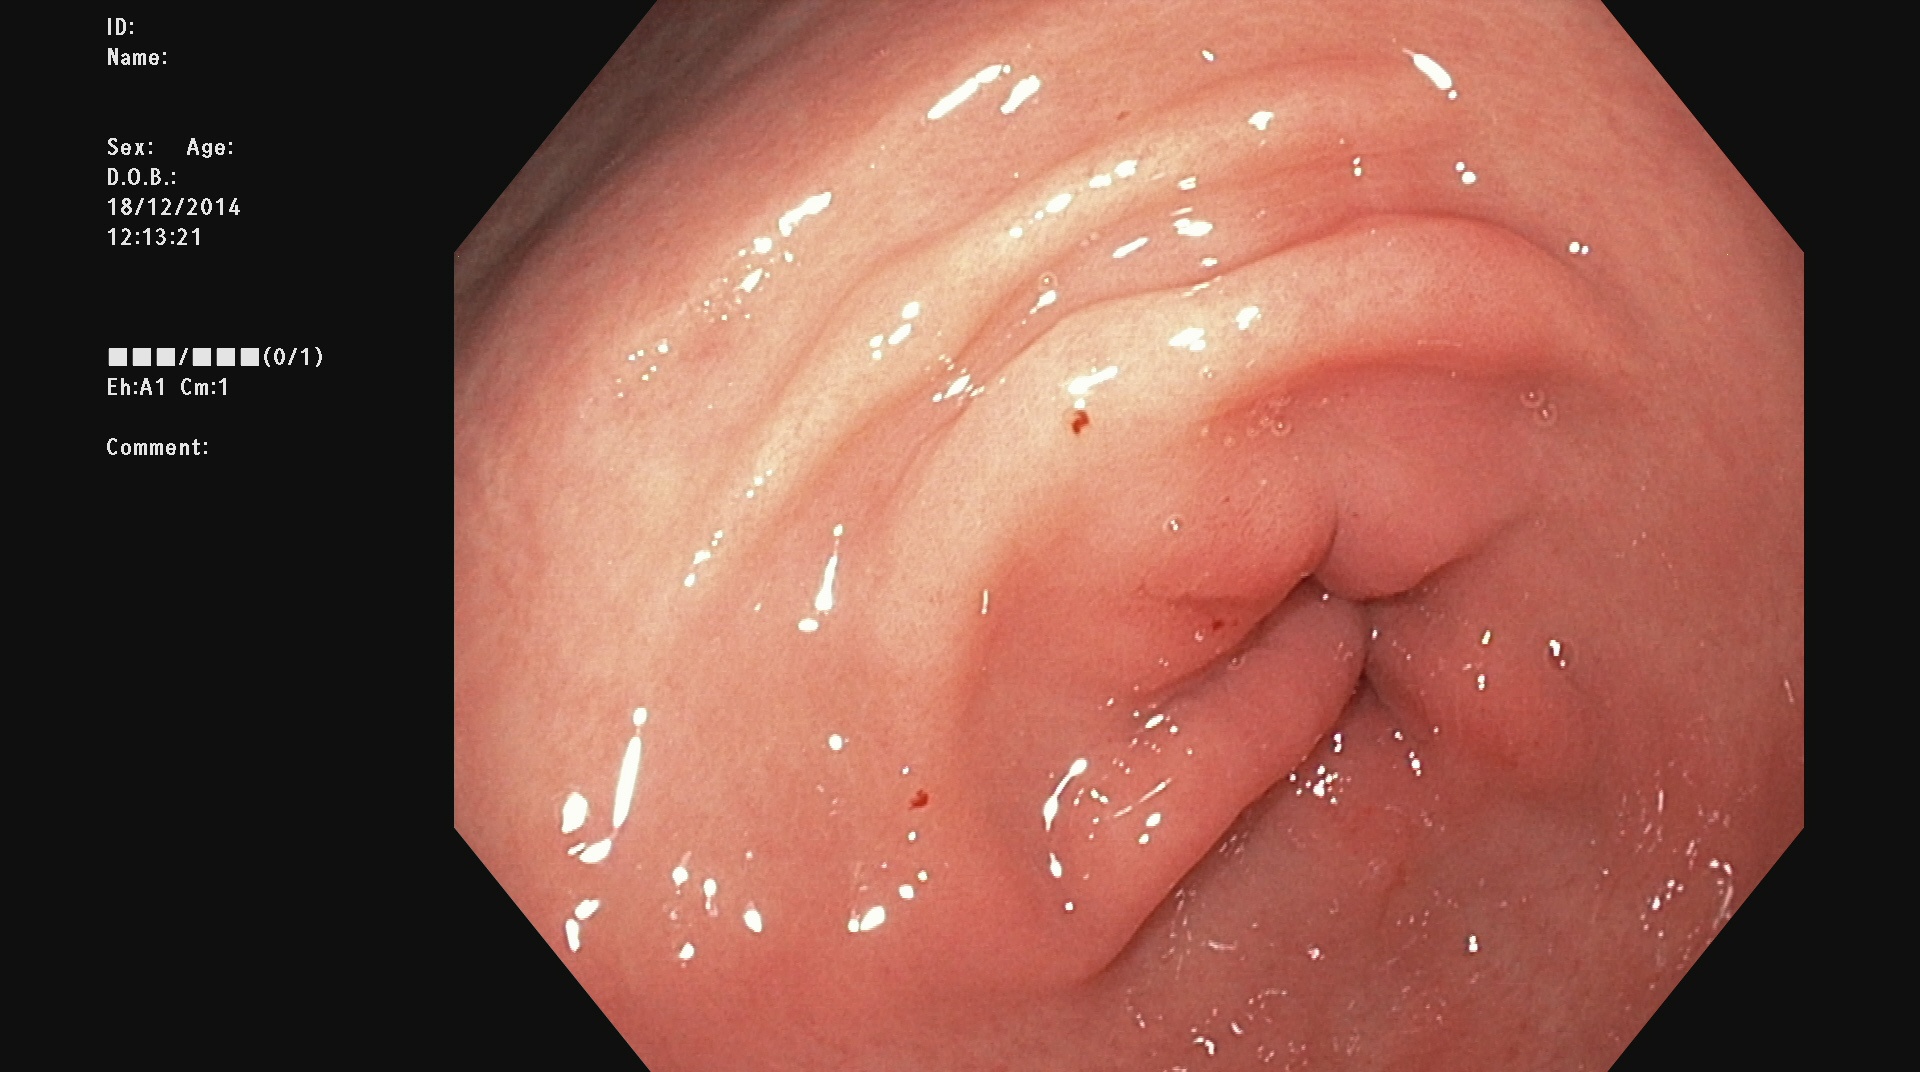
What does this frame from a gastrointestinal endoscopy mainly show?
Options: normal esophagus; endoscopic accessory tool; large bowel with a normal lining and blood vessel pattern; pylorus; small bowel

pylorus